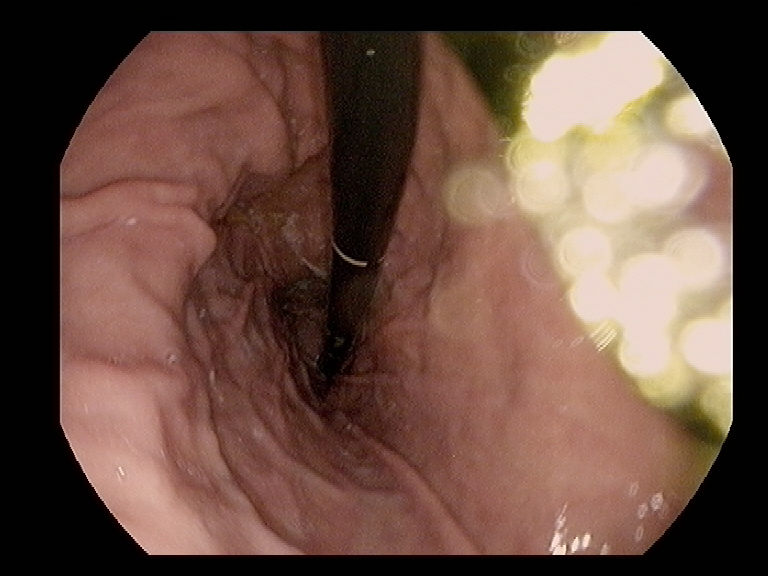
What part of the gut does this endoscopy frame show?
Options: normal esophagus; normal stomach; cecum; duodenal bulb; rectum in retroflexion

normal stomach